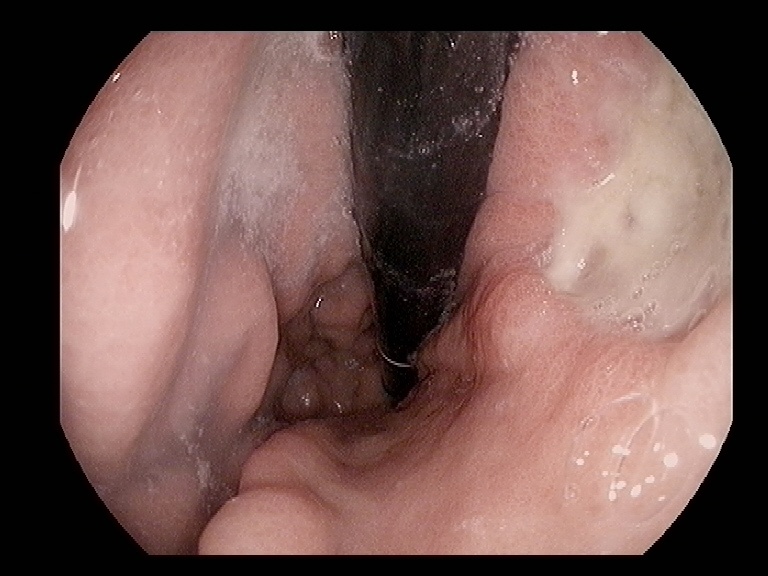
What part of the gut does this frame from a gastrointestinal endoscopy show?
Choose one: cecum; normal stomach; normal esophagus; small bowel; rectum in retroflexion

normal stomach